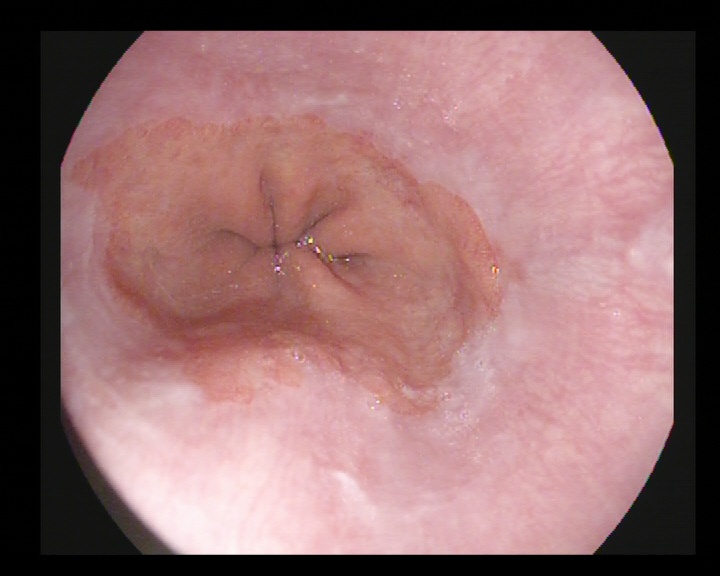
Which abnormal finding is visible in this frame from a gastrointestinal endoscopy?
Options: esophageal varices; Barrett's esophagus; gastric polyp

Barrett's esophagus